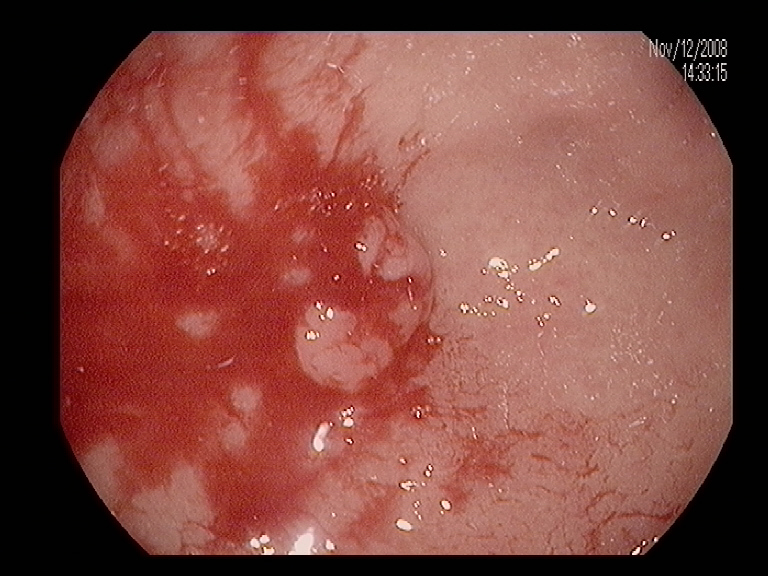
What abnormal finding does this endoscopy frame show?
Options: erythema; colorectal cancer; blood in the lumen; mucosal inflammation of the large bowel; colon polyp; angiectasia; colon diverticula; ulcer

blood in the lumen